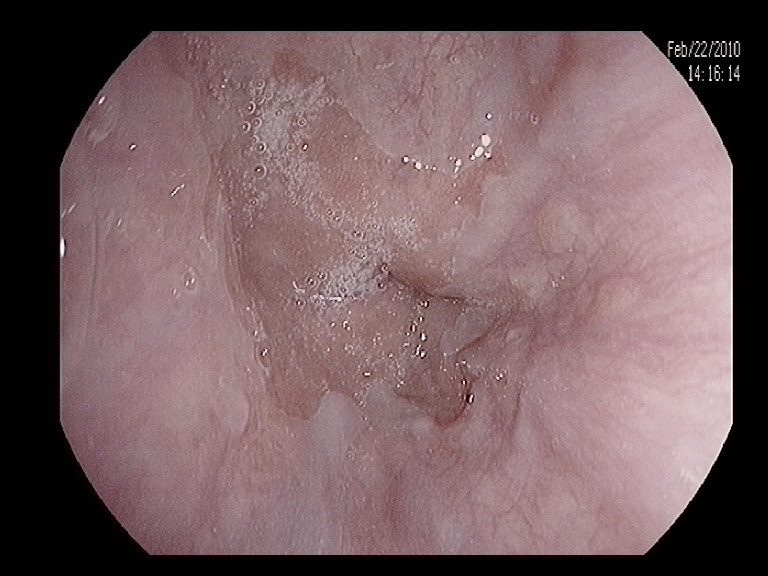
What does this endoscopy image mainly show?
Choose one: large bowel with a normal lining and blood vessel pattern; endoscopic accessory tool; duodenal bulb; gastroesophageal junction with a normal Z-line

gastroesophageal junction with a normal Z-line